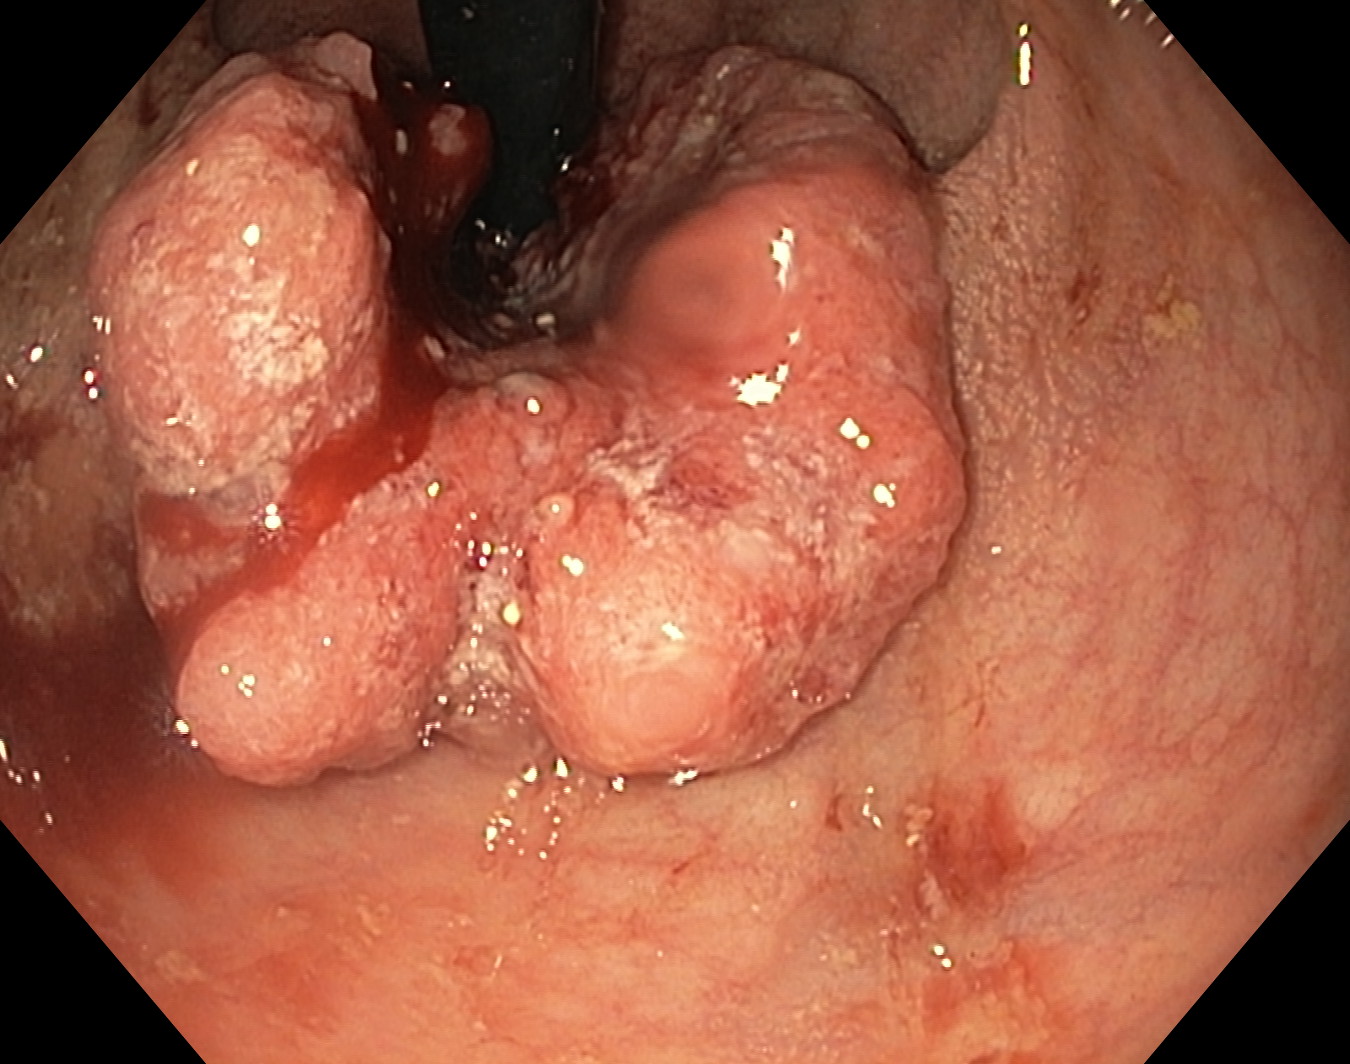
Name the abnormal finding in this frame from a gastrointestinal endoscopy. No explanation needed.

colorectal cancer